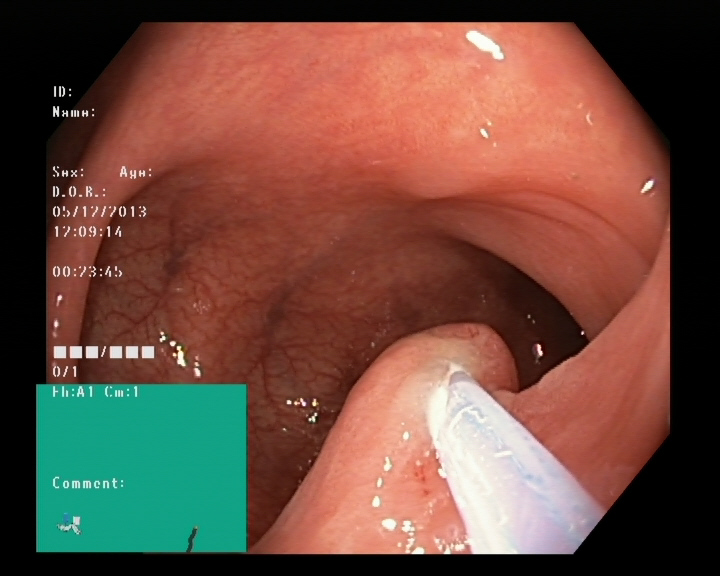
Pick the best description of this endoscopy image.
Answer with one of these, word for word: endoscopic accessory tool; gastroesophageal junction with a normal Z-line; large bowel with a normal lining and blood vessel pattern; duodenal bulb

endoscopic accessory tool